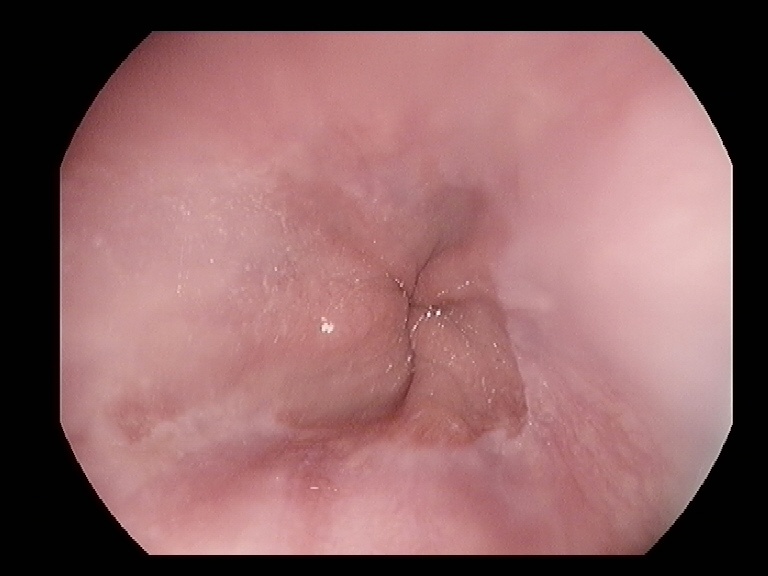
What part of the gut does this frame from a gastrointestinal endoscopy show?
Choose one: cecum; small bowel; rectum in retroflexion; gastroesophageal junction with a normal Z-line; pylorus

gastroesophageal junction with a normal Z-line